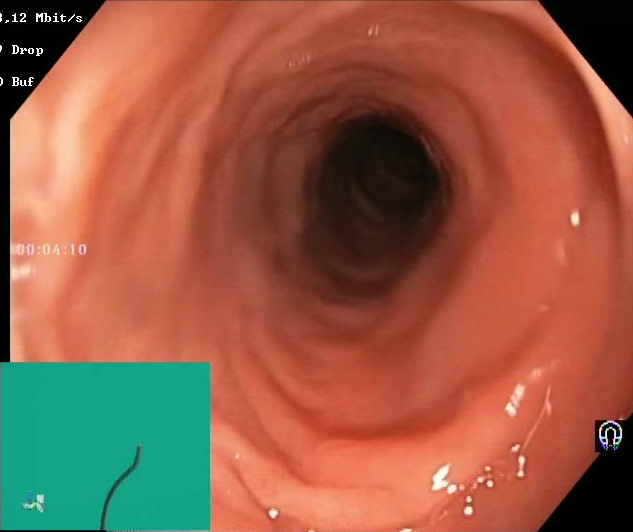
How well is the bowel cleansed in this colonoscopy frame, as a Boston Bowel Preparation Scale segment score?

Boston Bowel Preparation Scale score 2–3 (adequate preparation)